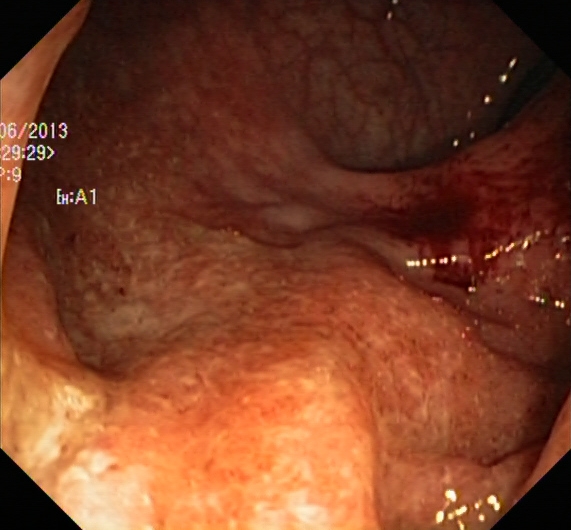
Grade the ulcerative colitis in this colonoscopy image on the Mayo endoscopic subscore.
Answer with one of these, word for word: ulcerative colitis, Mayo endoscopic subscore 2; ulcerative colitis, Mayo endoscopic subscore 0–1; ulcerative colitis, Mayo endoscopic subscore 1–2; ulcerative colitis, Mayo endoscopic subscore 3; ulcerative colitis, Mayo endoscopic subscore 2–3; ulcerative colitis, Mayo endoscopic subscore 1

ulcerative colitis, Mayo endoscopic subscore 1